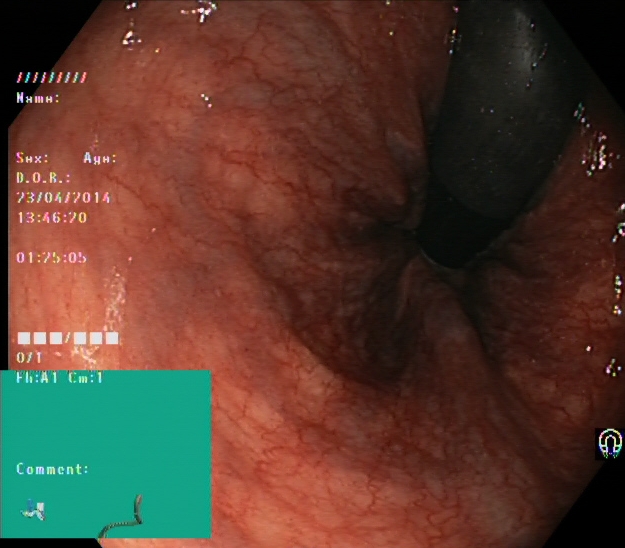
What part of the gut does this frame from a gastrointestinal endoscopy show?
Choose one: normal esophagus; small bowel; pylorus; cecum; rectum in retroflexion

rectum in retroflexion